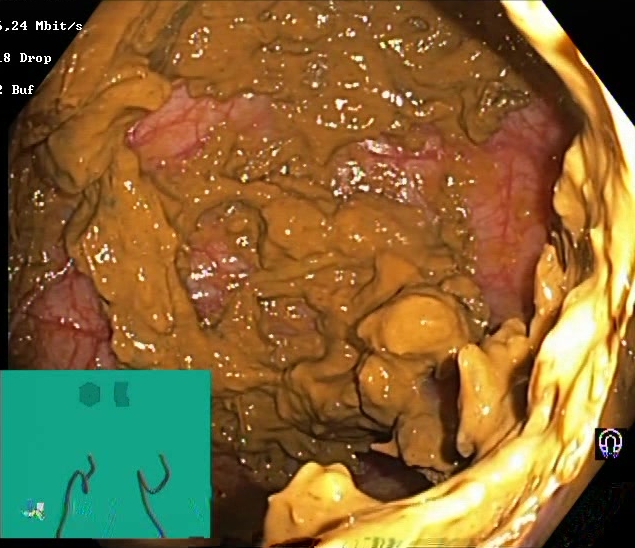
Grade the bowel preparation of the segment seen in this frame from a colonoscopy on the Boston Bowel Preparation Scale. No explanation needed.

Boston Bowel Preparation Scale score 0–1 (inadequate preparation)